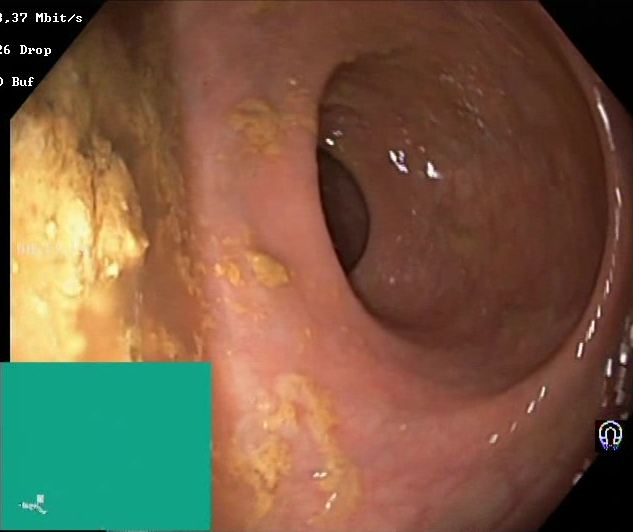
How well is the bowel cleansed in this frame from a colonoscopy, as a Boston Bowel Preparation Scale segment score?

Boston Bowel Preparation Scale score 0–1 (inadequate preparation)